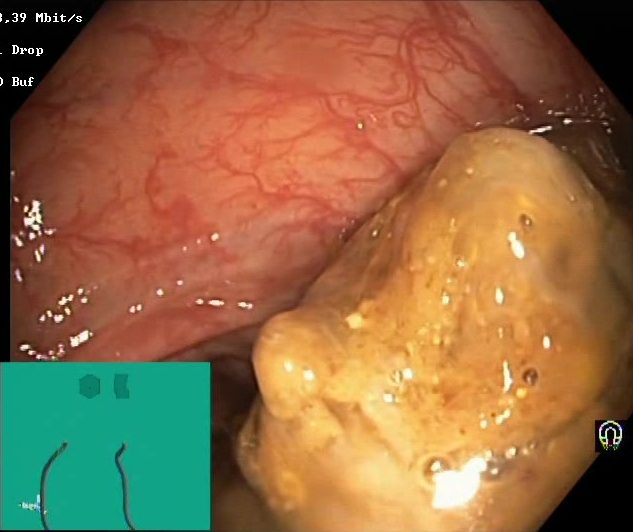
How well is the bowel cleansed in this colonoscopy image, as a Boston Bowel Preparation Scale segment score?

Boston Bowel Preparation Scale score 0–1 (inadequate preparation)